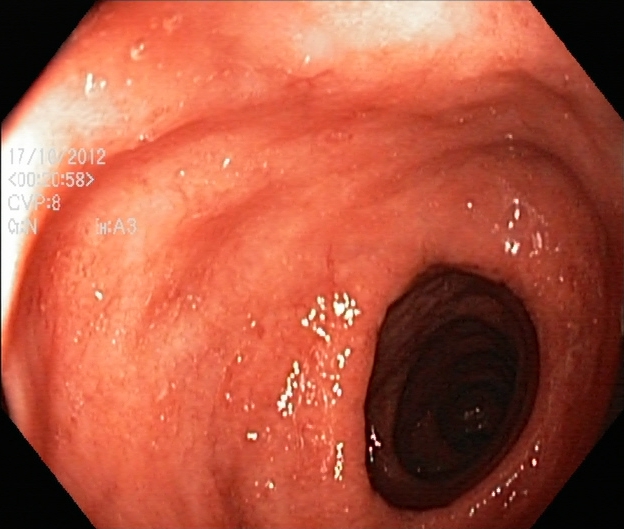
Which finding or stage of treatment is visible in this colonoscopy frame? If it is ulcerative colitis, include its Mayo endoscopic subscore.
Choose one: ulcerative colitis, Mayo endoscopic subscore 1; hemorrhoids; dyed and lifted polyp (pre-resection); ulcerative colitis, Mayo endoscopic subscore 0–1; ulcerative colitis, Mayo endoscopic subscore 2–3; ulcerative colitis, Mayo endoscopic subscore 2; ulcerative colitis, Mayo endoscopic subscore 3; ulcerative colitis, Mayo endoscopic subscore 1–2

ulcerative colitis, Mayo endoscopic subscore 2